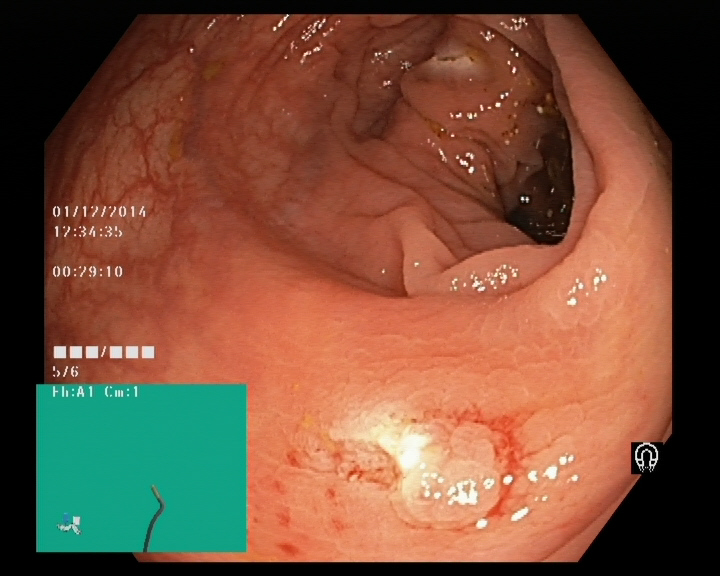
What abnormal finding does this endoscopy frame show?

colon polyp